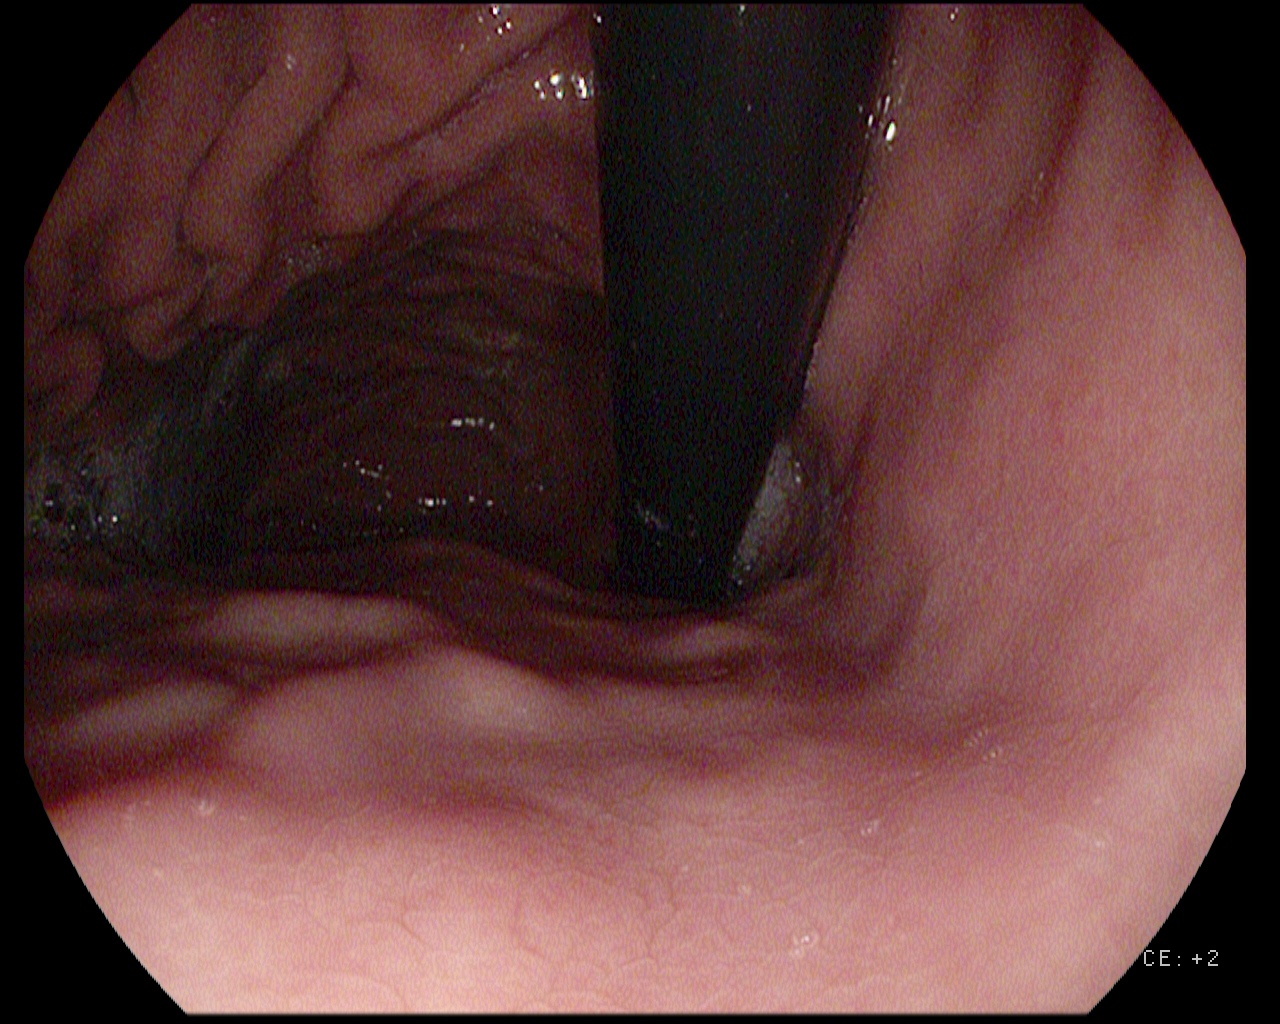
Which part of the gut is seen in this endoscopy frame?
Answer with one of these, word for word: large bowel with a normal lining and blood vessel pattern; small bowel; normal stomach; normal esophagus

normal stomach